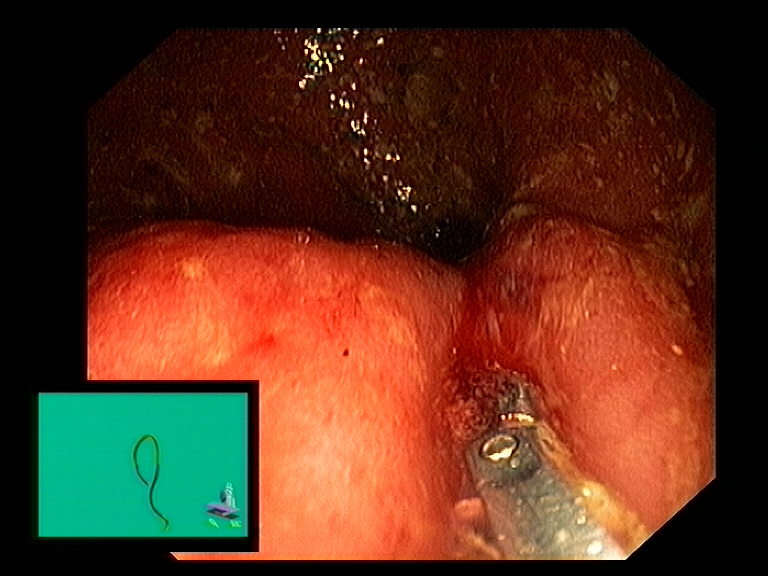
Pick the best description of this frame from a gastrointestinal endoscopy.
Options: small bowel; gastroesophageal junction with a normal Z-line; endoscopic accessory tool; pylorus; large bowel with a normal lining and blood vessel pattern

endoscopic accessory tool